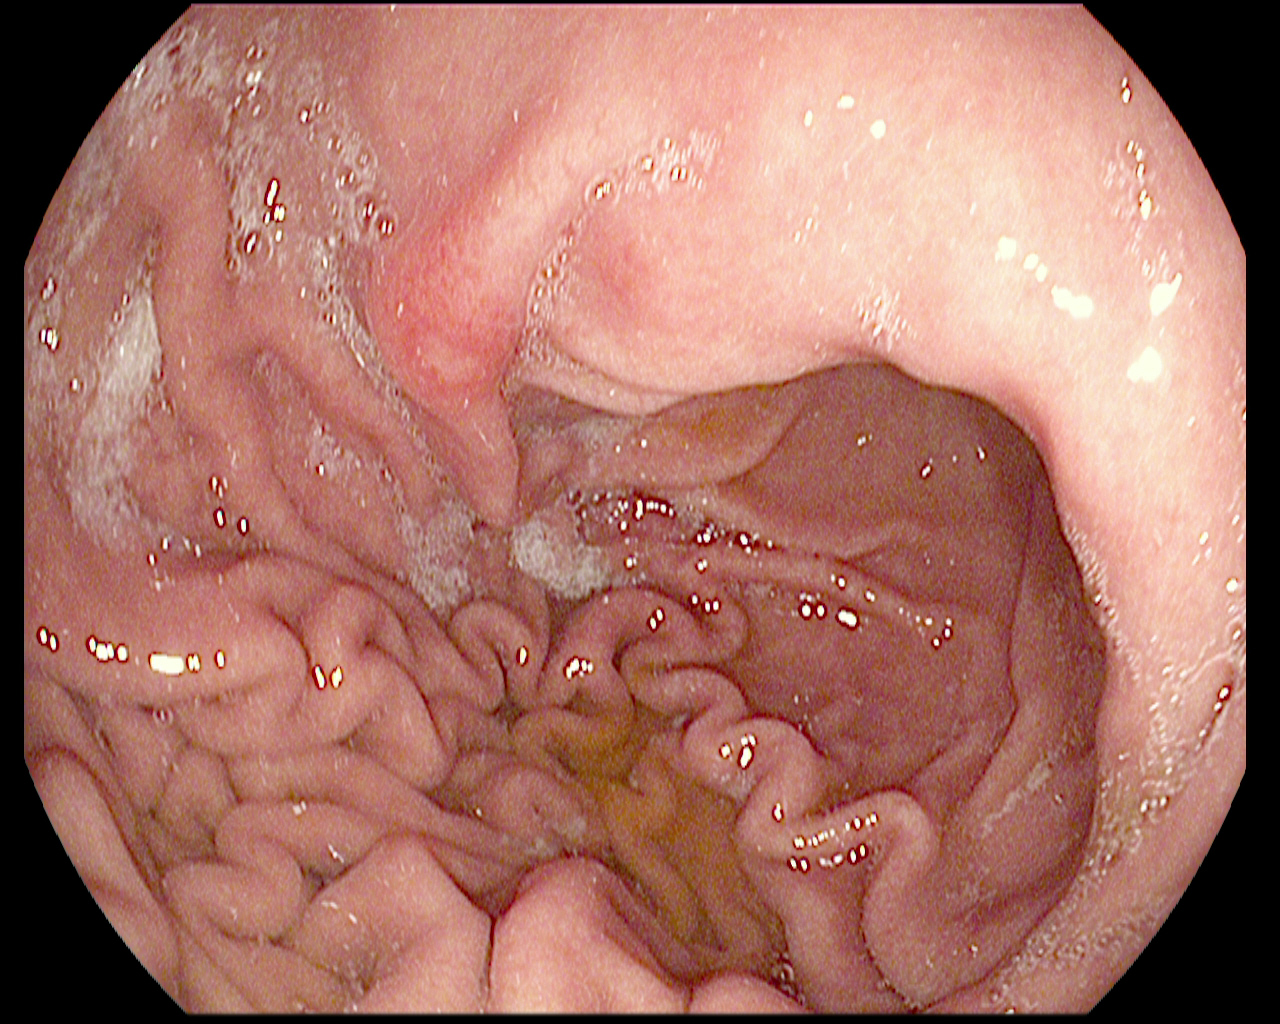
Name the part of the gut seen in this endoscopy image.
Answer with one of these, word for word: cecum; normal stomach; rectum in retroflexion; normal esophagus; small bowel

normal stomach